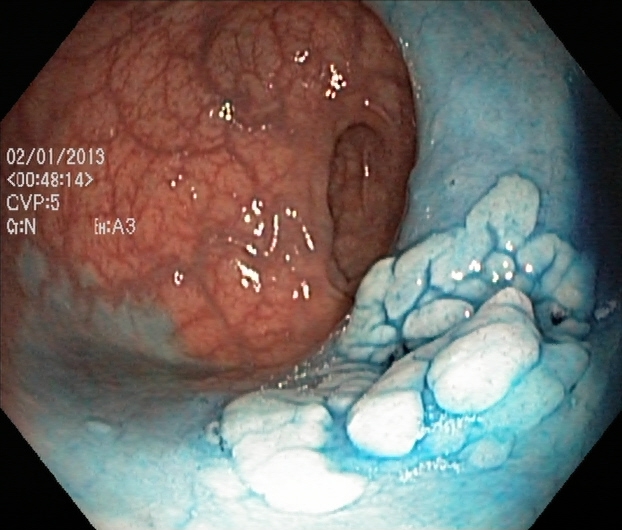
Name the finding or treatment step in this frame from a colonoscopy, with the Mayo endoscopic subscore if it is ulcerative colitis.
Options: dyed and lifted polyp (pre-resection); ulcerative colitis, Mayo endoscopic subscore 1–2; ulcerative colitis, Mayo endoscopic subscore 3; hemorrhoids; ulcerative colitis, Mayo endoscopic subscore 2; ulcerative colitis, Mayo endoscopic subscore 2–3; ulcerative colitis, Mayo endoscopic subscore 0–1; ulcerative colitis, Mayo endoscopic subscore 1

dyed and lifted polyp (pre-resection)